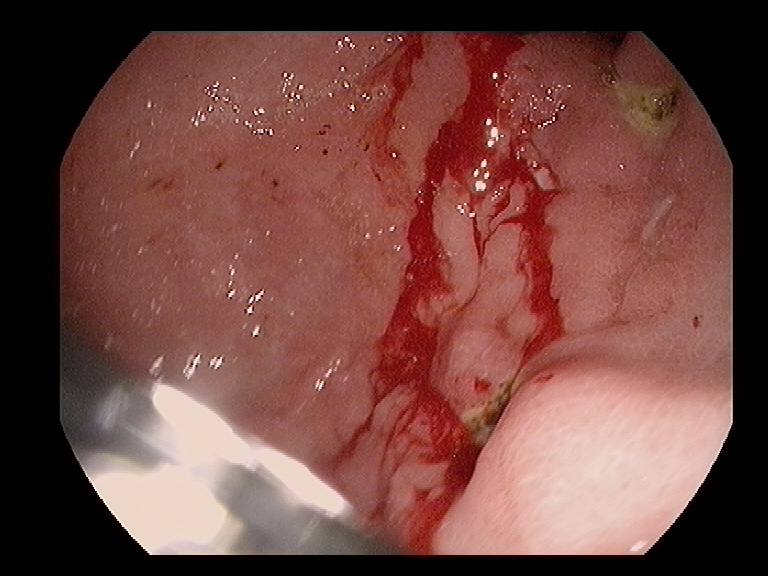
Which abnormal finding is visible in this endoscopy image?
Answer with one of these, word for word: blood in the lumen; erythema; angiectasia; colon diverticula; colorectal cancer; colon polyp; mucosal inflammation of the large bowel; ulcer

blood in the lumen